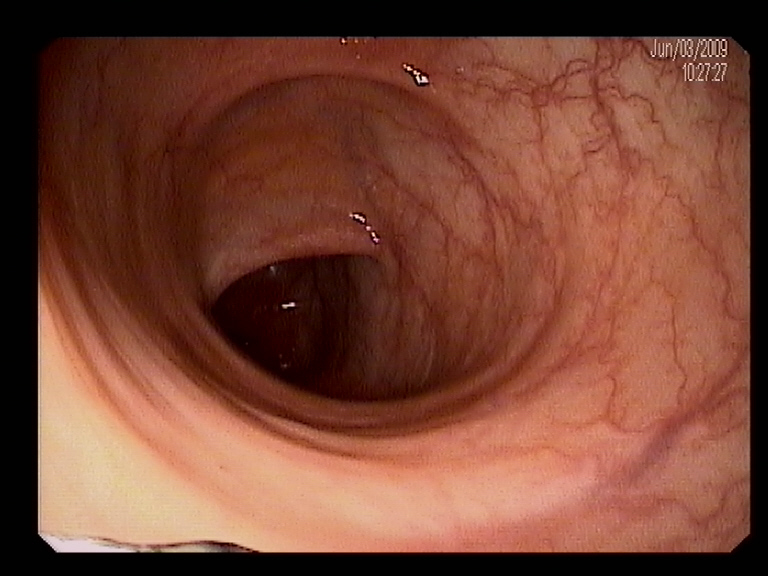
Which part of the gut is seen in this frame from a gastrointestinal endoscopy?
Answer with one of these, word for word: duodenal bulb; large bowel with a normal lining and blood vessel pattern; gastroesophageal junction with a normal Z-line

large bowel with a normal lining and blood vessel pattern